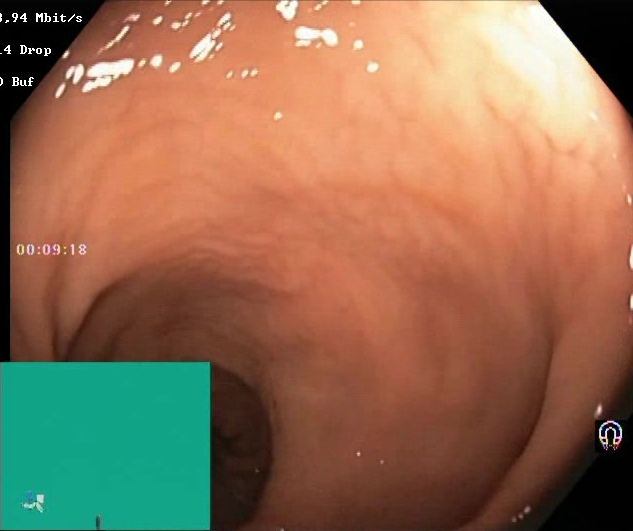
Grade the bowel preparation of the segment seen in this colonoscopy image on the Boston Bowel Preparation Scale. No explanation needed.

Boston Bowel Preparation Scale score 2–3 (adequate preparation)